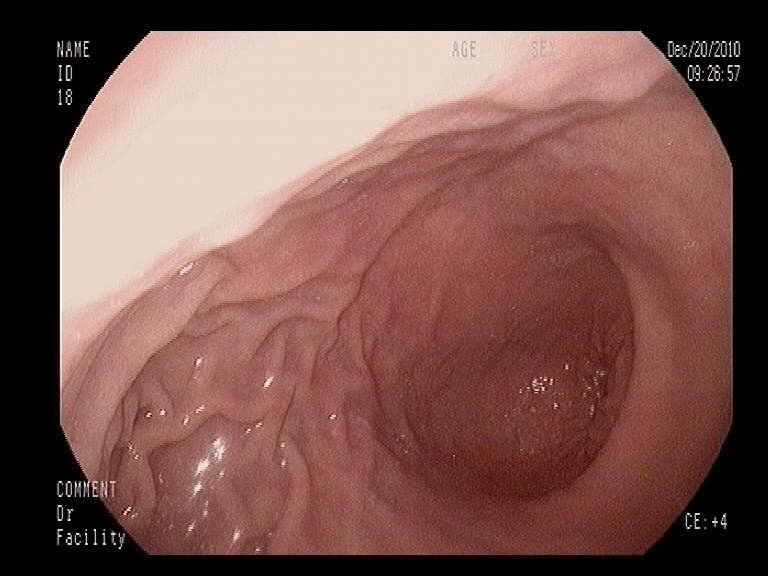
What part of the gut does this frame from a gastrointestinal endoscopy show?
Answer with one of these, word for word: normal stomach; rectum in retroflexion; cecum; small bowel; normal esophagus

normal stomach